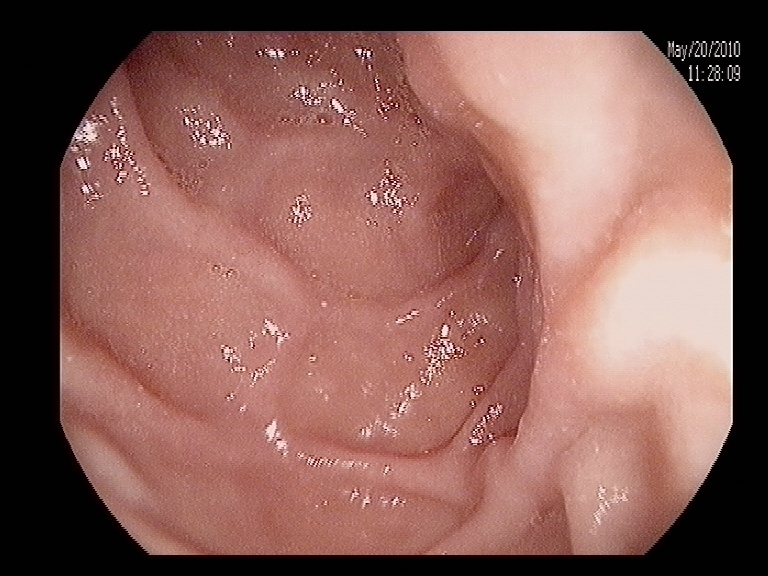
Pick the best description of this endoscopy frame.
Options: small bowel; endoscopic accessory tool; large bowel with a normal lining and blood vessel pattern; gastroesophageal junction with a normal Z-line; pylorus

small bowel